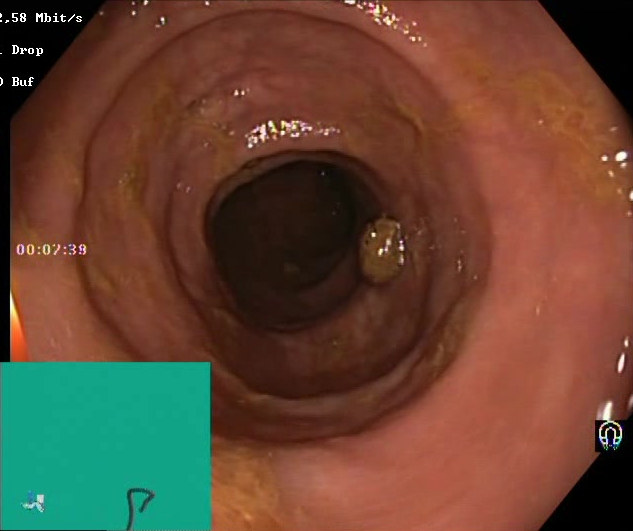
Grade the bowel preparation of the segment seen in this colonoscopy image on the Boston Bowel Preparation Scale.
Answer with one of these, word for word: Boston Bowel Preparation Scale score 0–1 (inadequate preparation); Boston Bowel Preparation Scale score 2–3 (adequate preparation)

Boston Bowel Preparation Scale score 2–3 (adequate preparation)